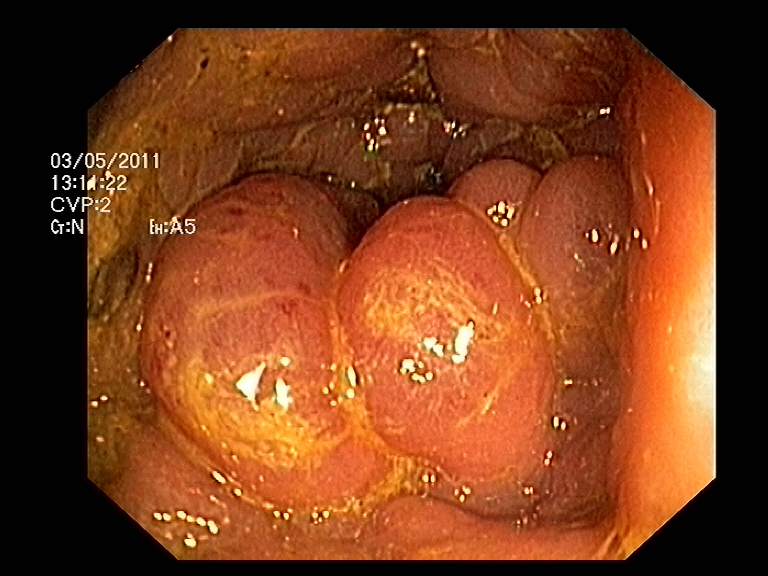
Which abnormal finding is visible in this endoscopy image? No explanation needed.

colorectal cancer